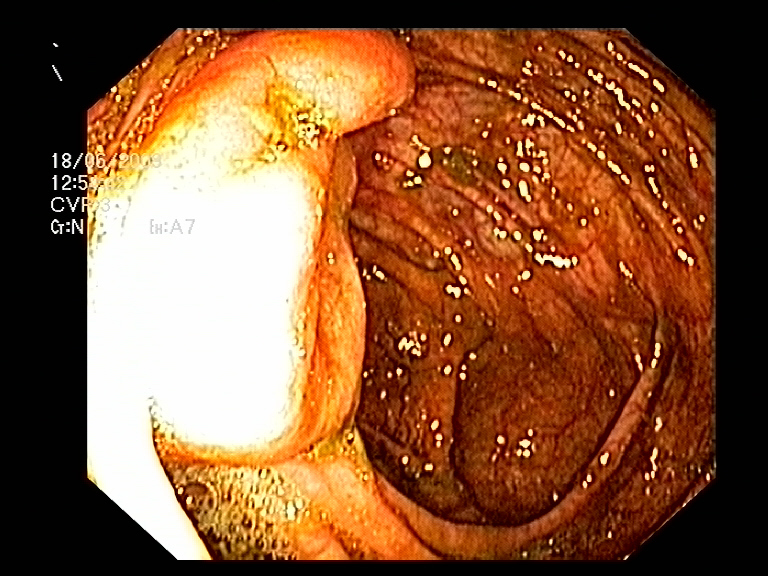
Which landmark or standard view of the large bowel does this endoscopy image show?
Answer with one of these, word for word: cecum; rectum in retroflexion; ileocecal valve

ileocecal valve